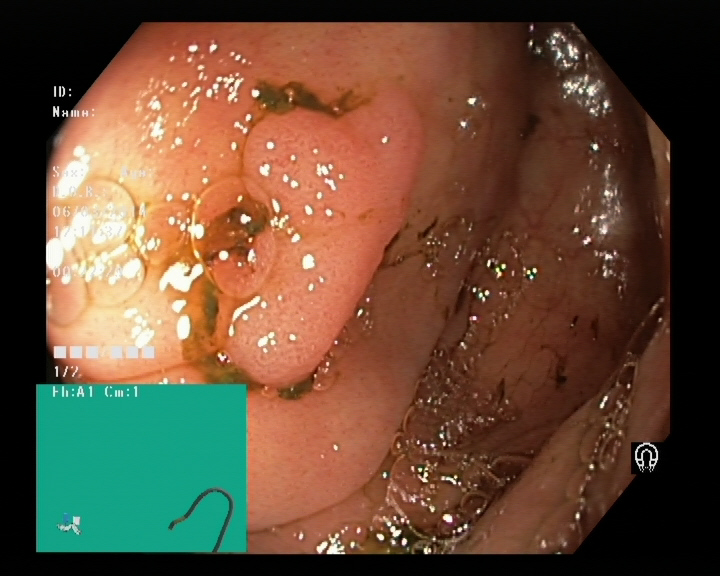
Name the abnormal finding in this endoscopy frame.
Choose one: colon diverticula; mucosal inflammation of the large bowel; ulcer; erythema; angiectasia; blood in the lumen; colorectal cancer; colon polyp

colon polyp